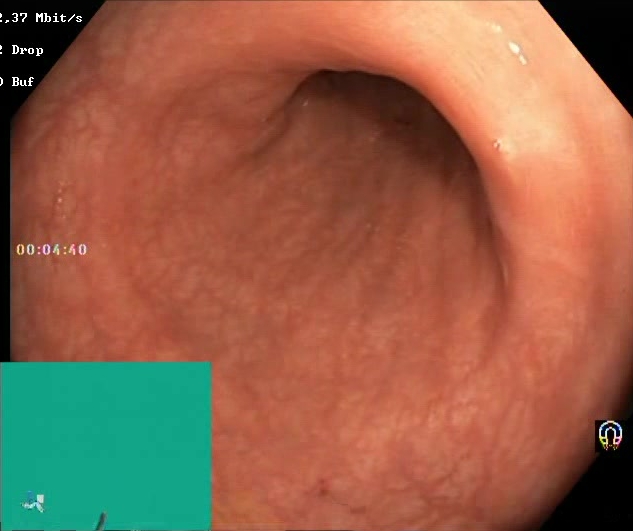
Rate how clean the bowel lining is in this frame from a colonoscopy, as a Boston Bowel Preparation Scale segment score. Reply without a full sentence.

Boston Bowel Preparation Scale score 2–3 (adequate preparation)